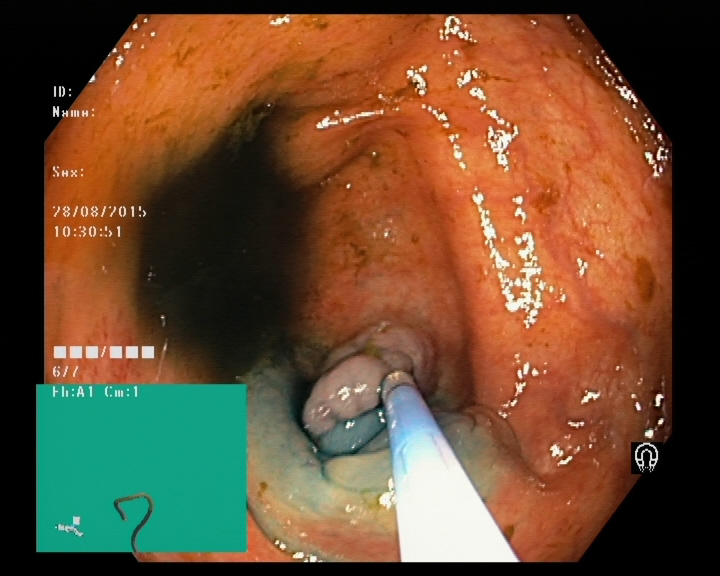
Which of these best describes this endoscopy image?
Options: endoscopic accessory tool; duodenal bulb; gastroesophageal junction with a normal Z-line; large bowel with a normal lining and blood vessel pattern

endoscopic accessory tool